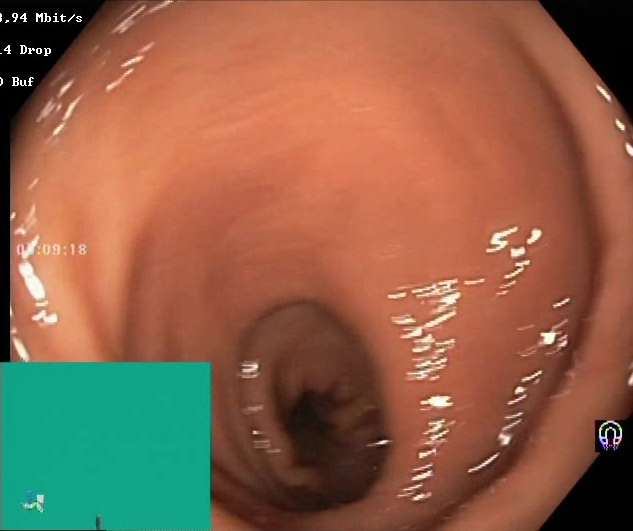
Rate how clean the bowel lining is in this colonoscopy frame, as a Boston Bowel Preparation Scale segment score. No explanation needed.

Boston Bowel Preparation Scale score 2–3 (adequate preparation)